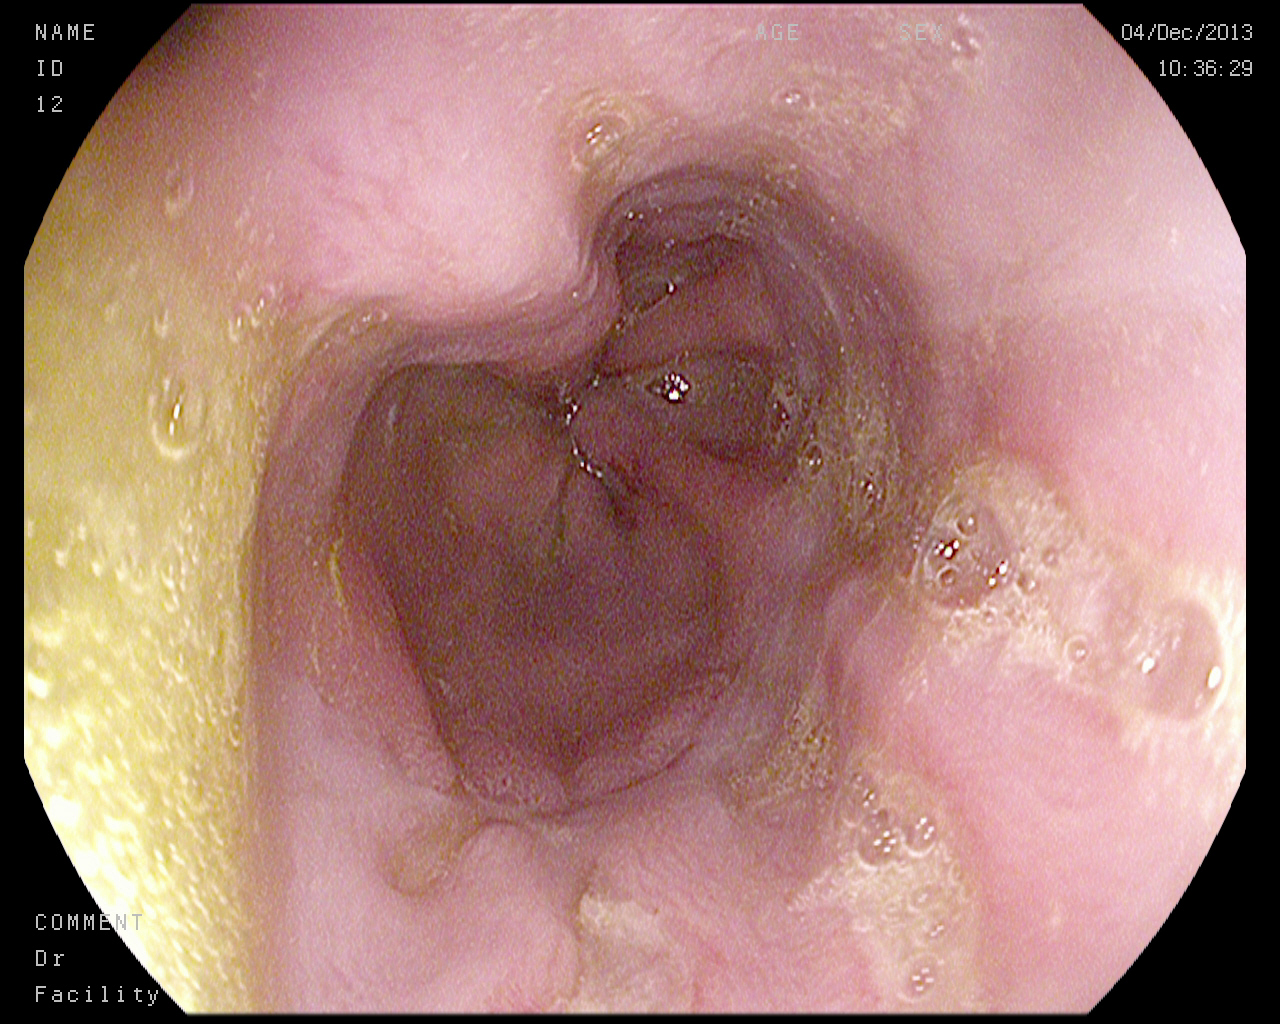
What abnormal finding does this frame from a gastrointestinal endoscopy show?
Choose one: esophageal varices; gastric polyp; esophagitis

esophagitis